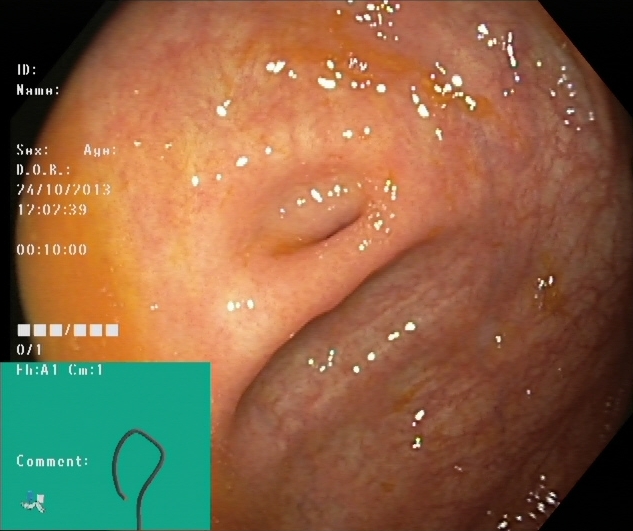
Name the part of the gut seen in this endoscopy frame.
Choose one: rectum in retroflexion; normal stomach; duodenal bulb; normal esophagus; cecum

cecum